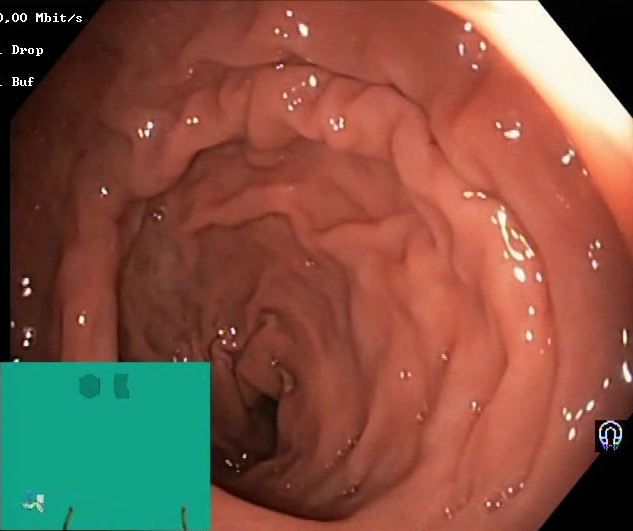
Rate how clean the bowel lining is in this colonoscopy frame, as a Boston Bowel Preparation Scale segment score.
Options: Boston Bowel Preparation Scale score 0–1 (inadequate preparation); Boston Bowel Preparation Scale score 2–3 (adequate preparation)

Boston Bowel Preparation Scale score 2–3 (adequate preparation)